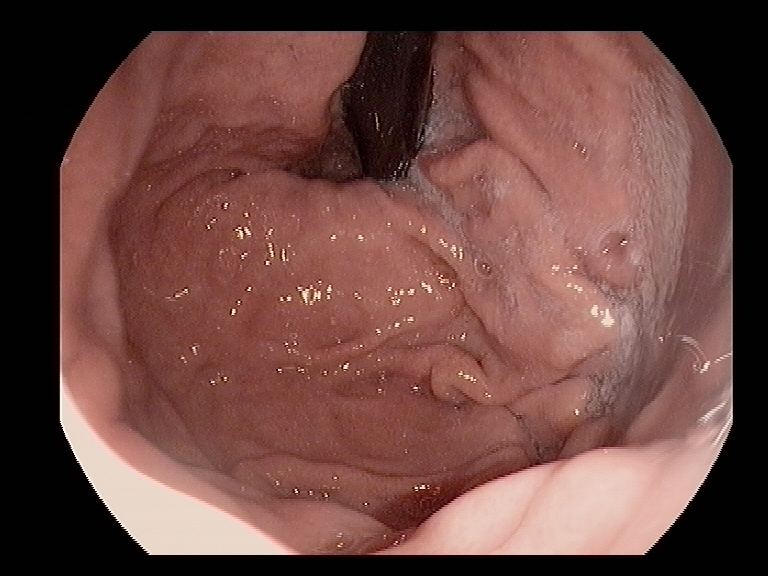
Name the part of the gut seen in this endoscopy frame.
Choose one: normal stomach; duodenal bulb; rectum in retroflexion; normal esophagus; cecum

normal stomach